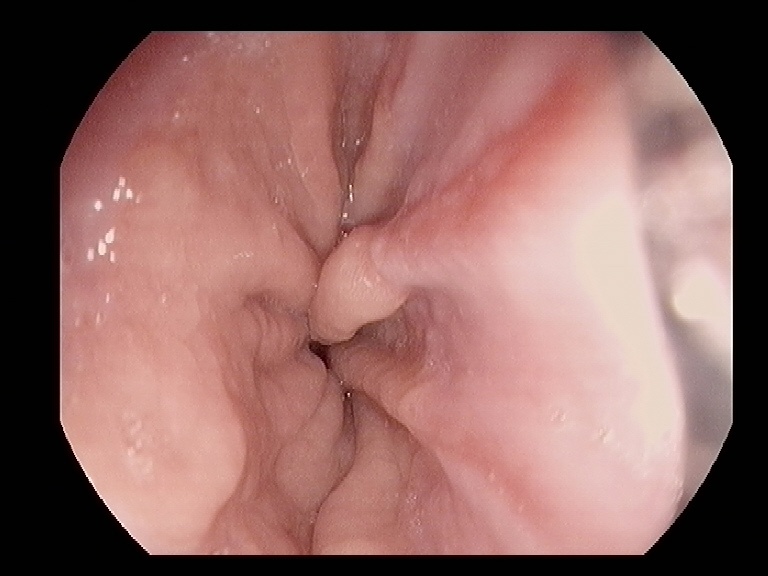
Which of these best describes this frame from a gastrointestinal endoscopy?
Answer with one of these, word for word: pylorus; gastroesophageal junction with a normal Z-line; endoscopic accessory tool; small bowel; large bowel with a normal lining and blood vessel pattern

gastroesophageal junction with a normal Z-line